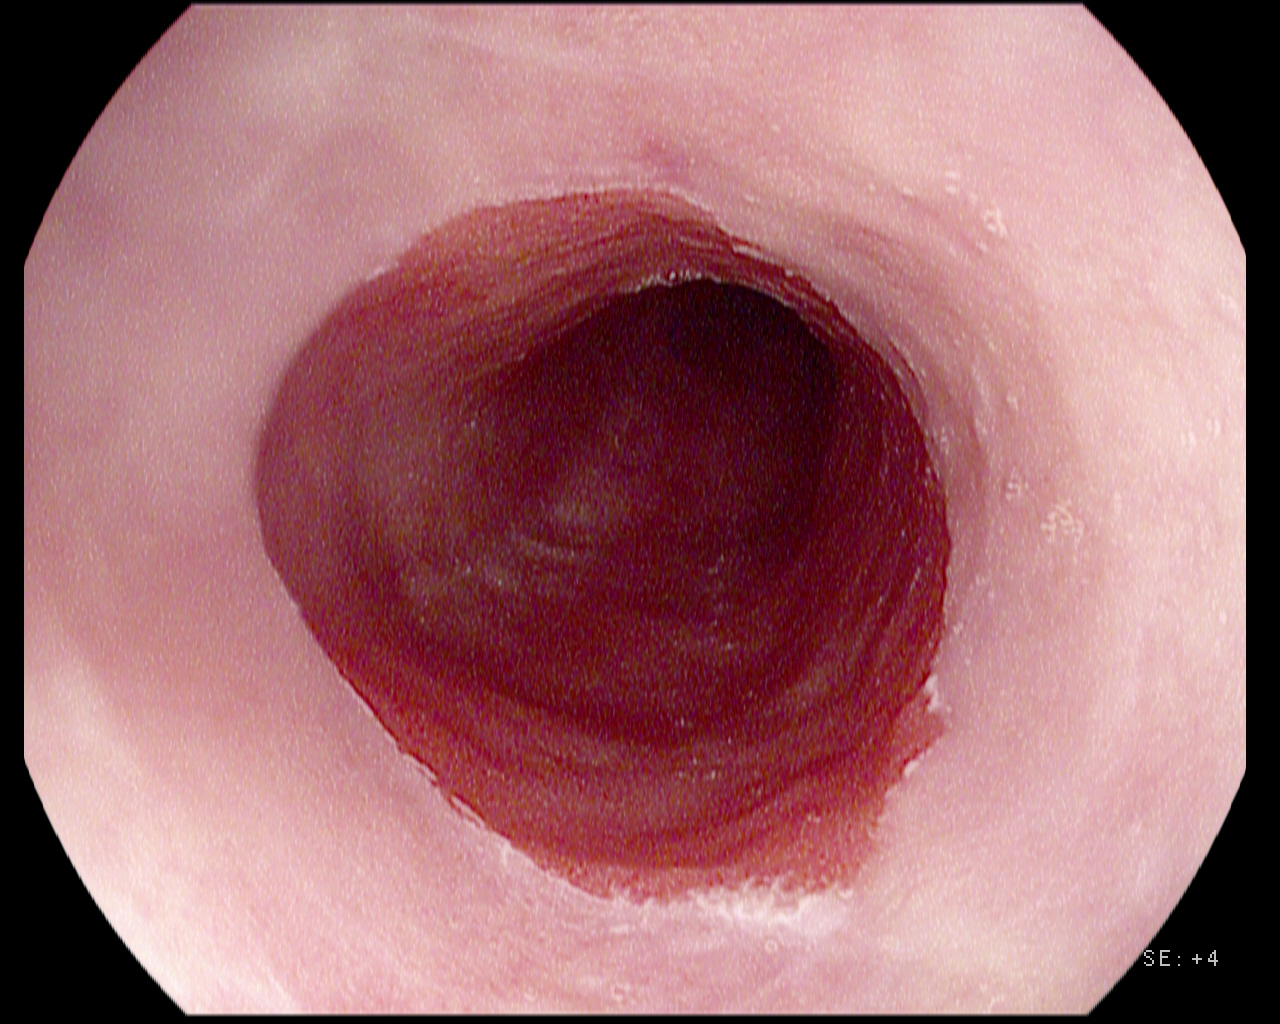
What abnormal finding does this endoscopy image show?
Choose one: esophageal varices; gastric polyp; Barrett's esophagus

Barrett's esophagus